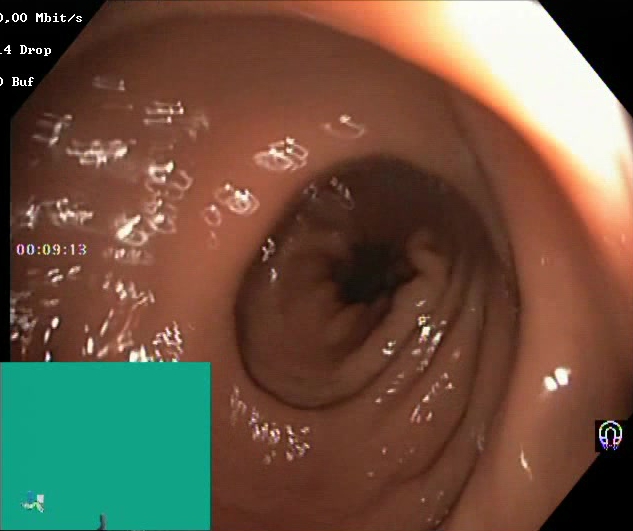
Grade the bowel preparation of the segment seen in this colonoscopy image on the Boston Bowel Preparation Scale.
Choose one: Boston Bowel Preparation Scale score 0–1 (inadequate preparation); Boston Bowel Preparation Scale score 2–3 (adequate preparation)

Boston Bowel Preparation Scale score 2–3 (adequate preparation)